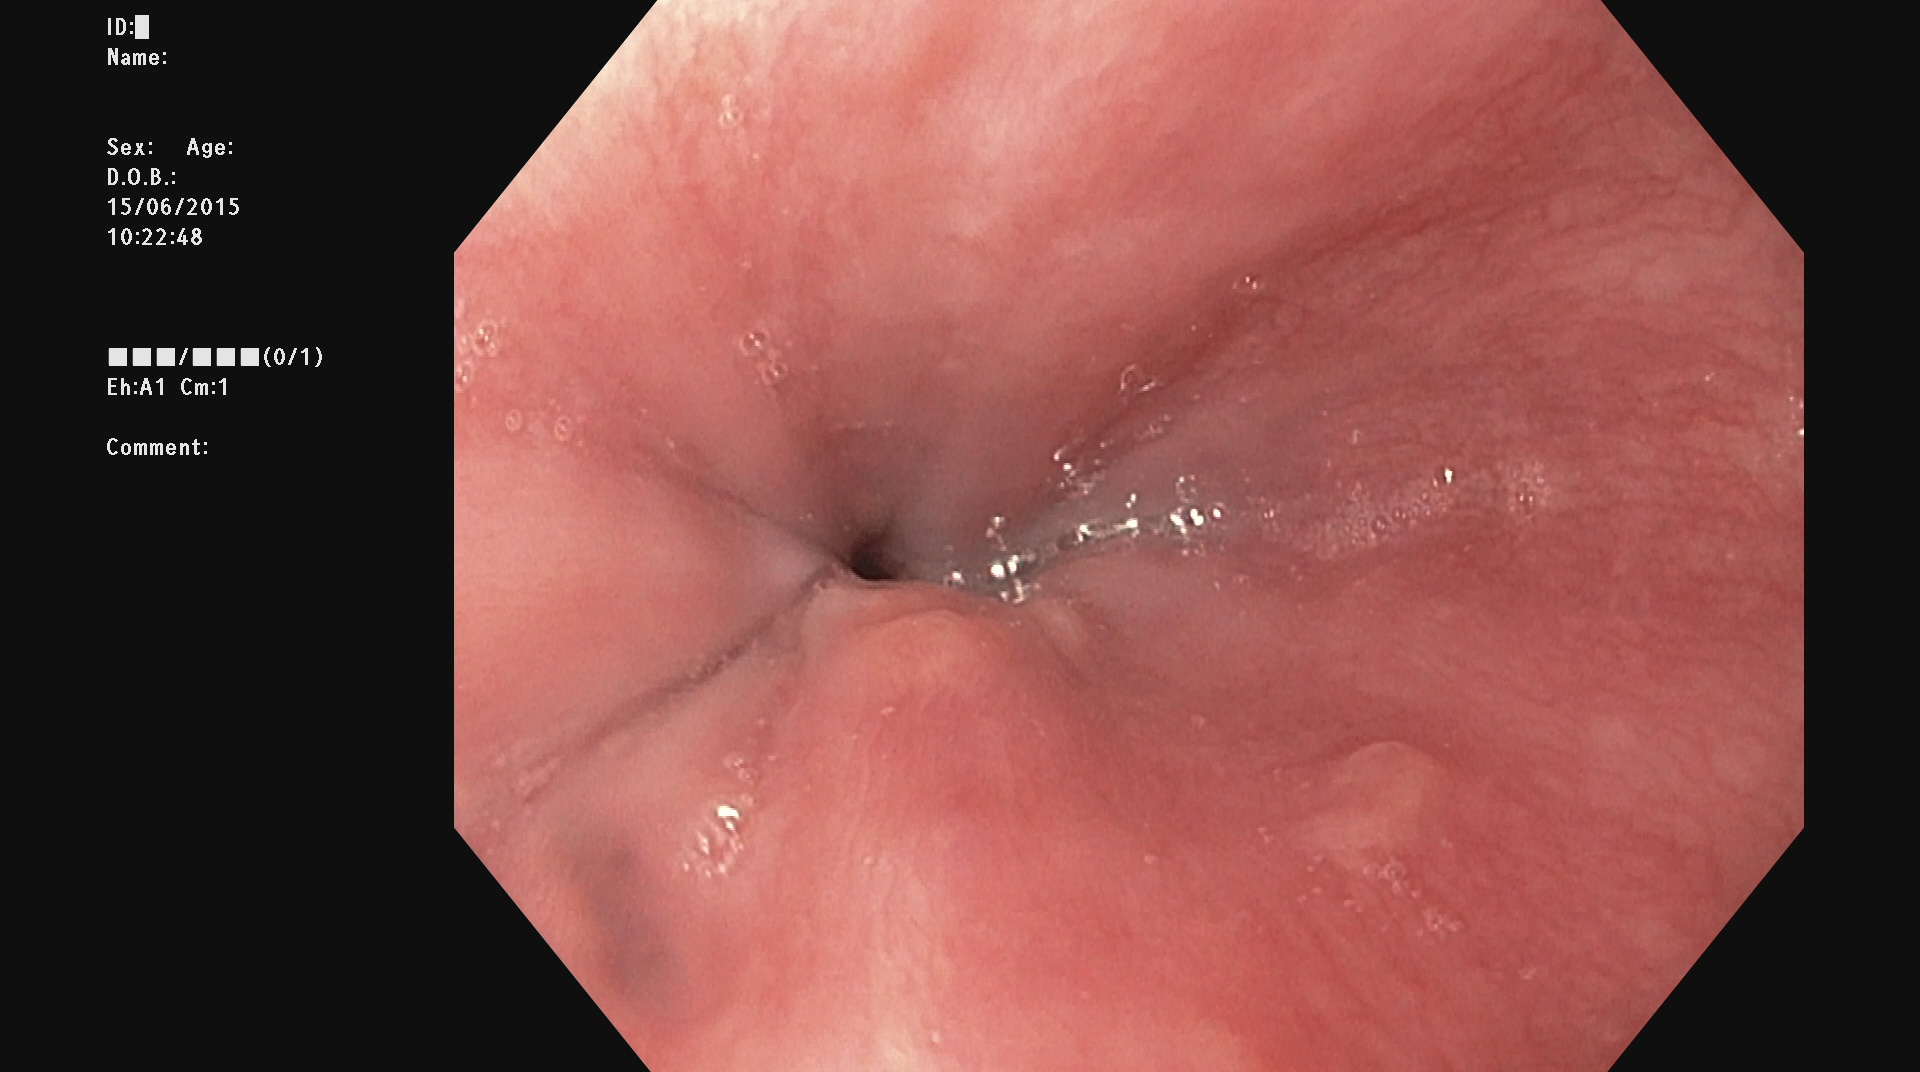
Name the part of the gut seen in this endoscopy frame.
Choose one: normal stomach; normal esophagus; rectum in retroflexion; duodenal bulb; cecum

normal esophagus